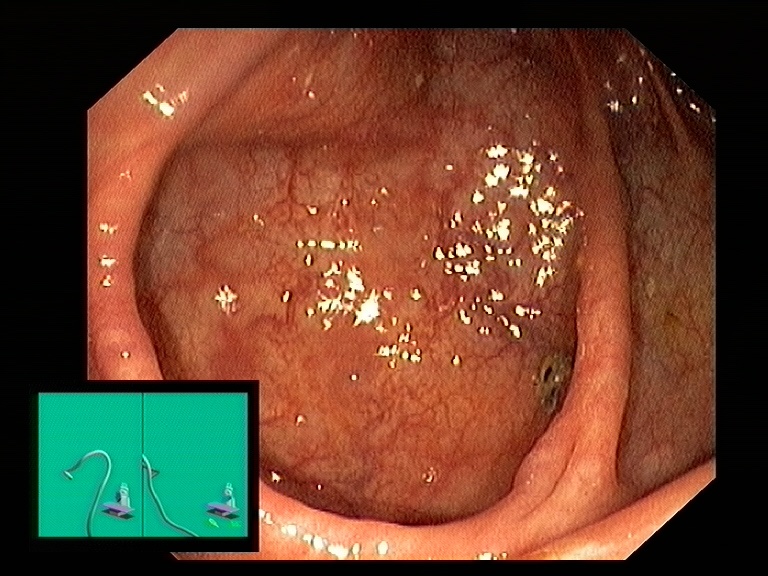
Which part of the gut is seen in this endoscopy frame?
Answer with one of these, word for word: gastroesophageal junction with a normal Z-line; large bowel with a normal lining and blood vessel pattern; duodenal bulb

large bowel with a normal lining and blood vessel pattern